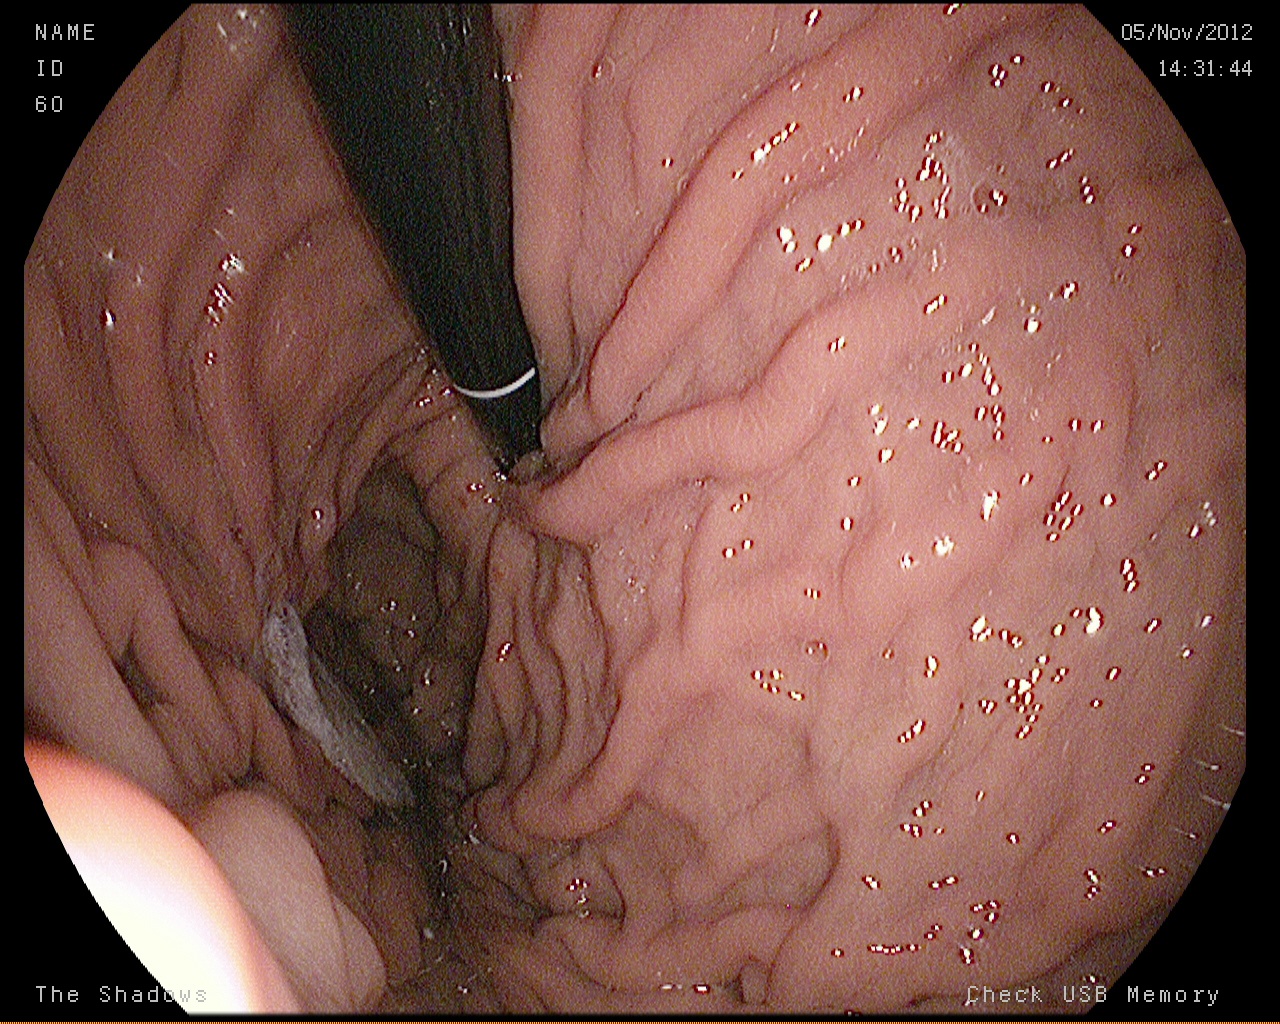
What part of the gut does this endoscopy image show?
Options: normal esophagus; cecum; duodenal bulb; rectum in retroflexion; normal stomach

normal stomach